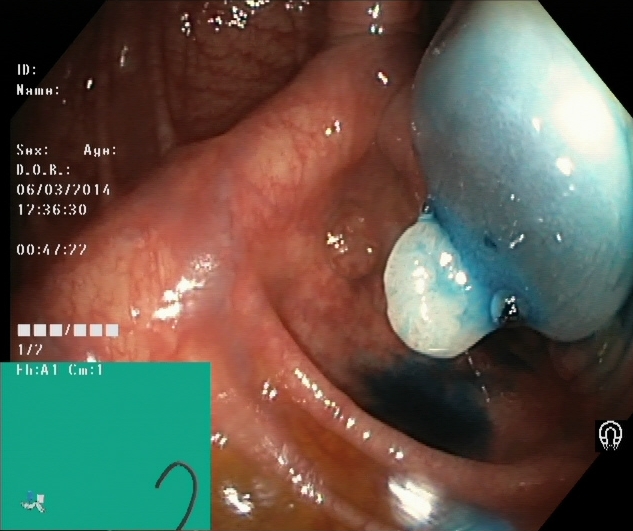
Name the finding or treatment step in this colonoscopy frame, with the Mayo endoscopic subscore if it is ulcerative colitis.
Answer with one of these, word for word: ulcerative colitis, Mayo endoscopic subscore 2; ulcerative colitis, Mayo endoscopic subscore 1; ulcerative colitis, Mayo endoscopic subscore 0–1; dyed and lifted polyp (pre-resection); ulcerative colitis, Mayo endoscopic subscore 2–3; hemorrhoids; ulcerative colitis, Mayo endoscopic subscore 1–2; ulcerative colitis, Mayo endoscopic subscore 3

dyed and lifted polyp (pre-resection)